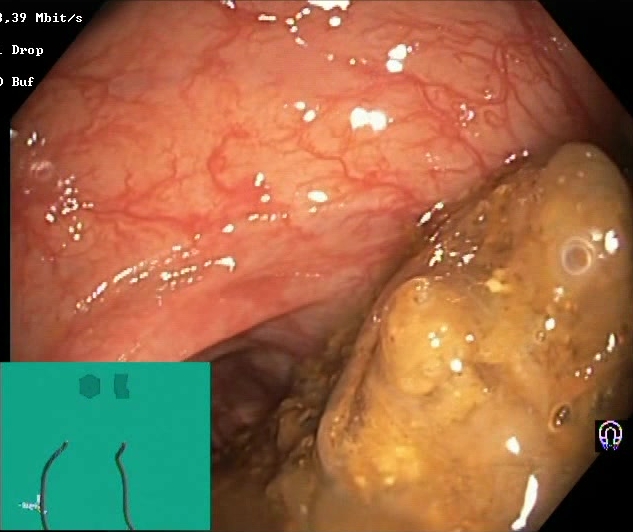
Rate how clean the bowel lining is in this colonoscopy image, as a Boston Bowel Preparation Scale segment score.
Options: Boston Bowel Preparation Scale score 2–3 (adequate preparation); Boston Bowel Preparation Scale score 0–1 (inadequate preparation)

Boston Bowel Preparation Scale score 0–1 (inadequate preparation)